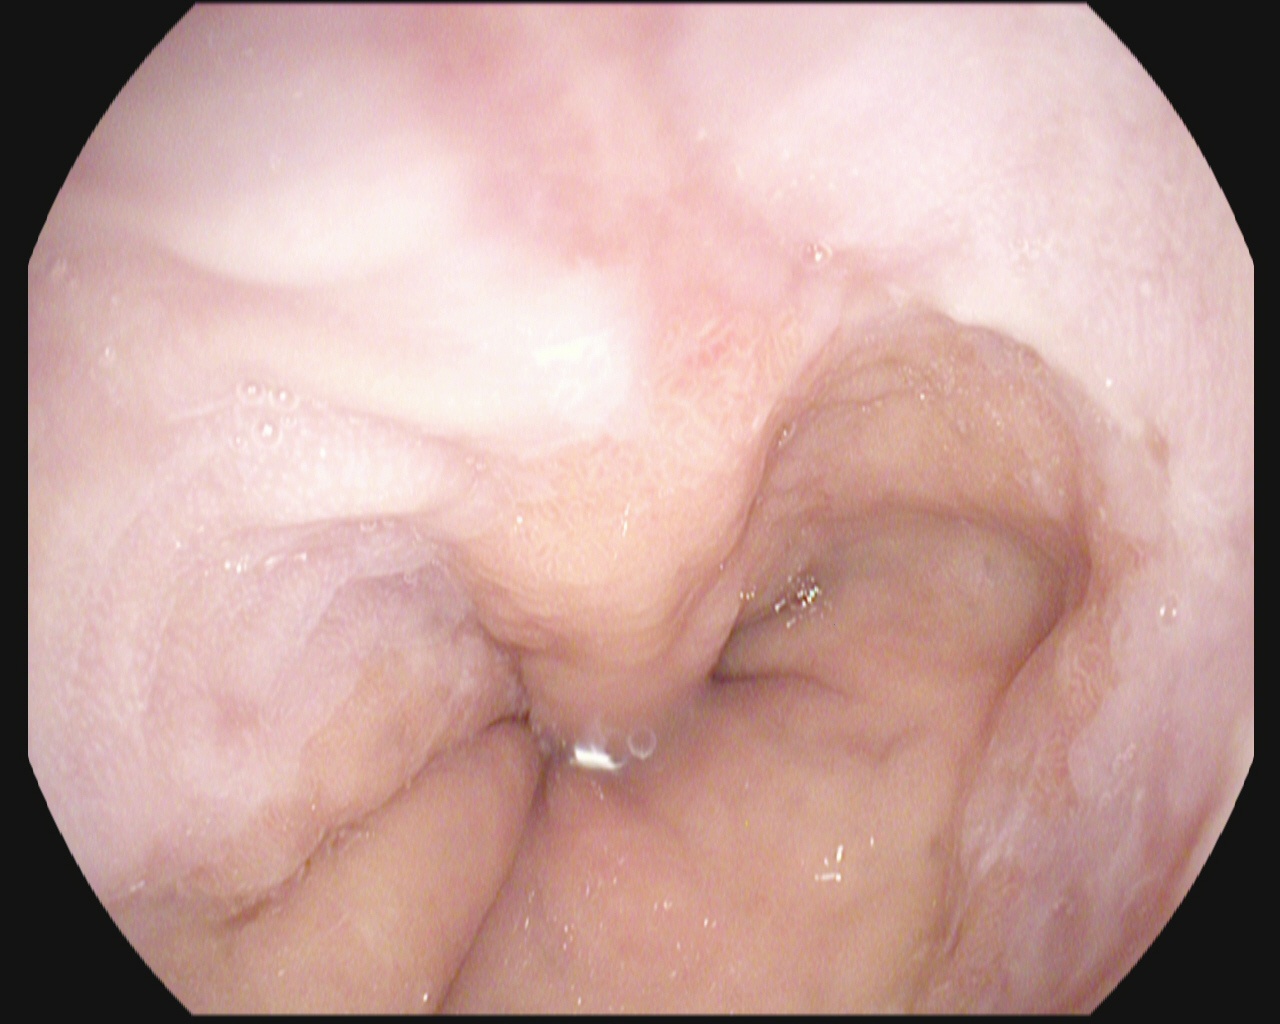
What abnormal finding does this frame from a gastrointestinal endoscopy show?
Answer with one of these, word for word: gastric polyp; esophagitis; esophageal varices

esophagitis